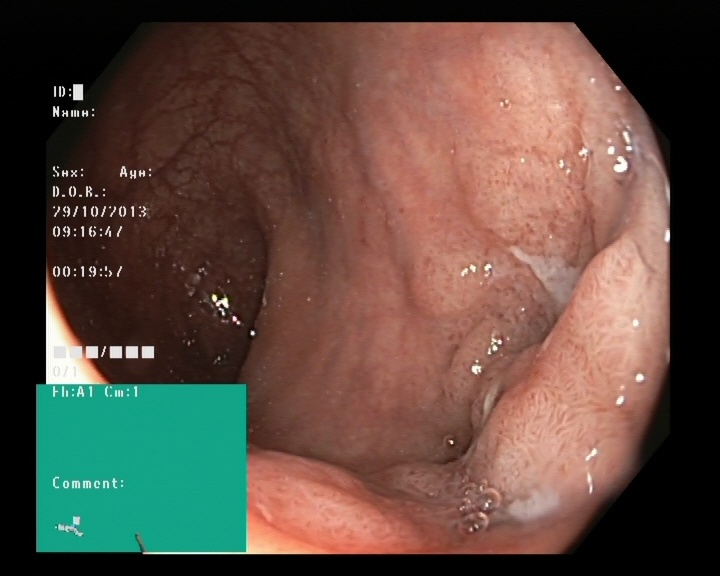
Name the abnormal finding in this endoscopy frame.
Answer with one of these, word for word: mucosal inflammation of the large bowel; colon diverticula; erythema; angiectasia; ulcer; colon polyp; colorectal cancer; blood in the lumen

colon polyp